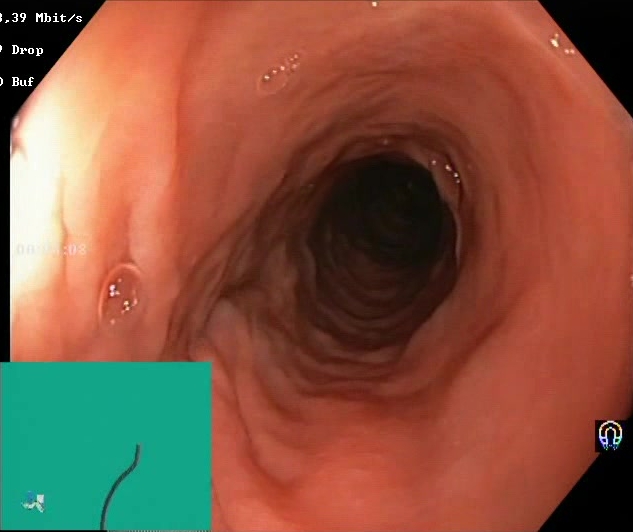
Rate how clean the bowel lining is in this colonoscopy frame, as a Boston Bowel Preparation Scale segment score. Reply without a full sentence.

Boston Bowel Preparation Scale score 2–3 (adequate preparation)